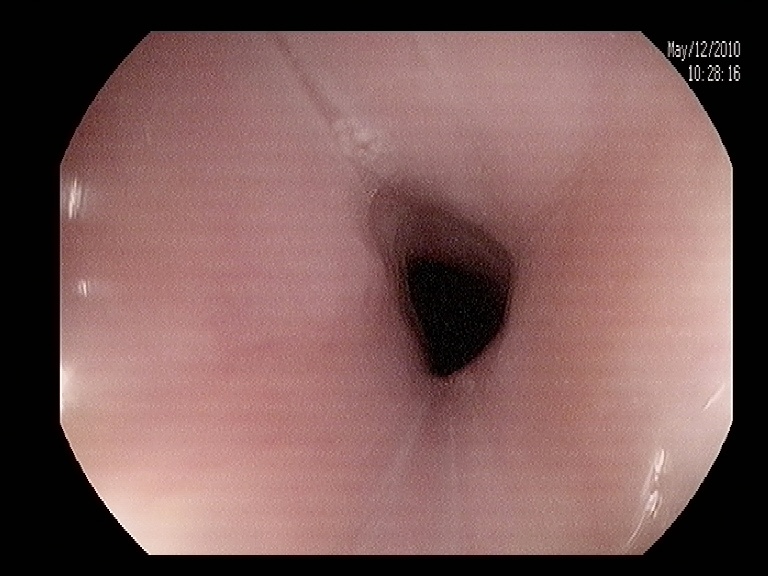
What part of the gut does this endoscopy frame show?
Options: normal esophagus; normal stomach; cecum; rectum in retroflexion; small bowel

normal esophagus